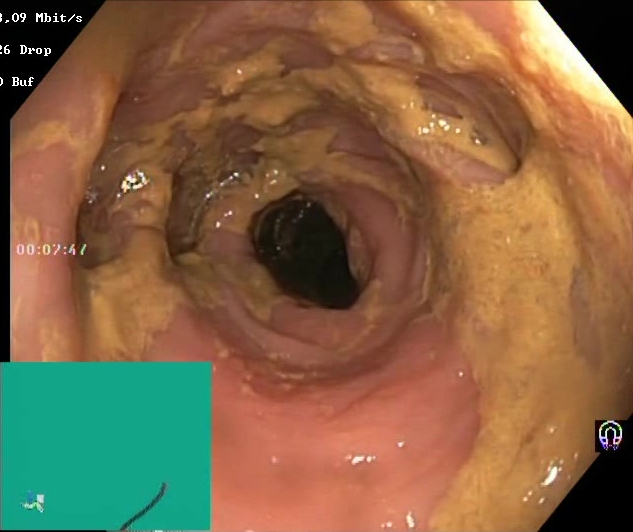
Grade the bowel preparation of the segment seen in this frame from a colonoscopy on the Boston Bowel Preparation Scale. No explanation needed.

Boston Bowel Preparation Scale score 0–1 (inadequate preparation)